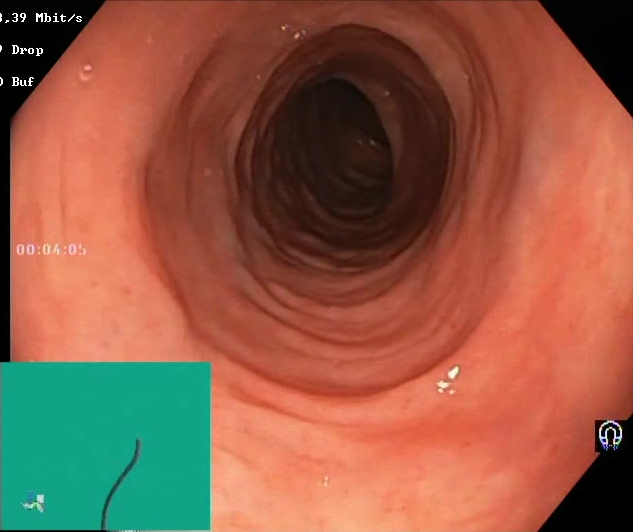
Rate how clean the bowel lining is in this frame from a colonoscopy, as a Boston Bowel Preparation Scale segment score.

Boston Bowel Preparation Scale score 2–3 (adequate preparation)